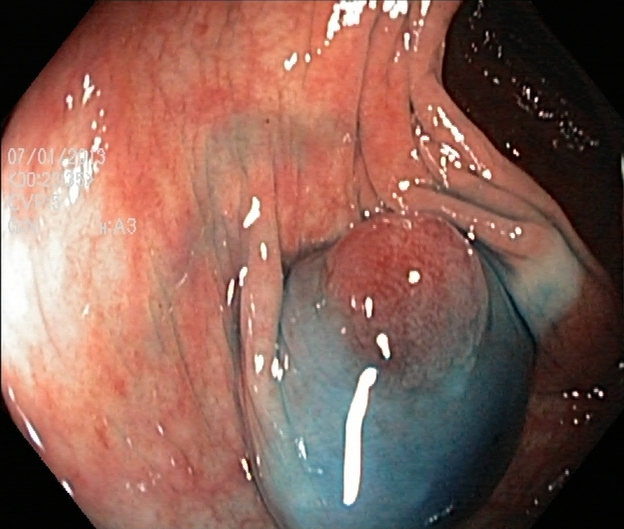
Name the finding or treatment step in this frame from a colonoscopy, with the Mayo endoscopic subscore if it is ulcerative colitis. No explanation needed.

dyed and lifted polyp (pre-resection)